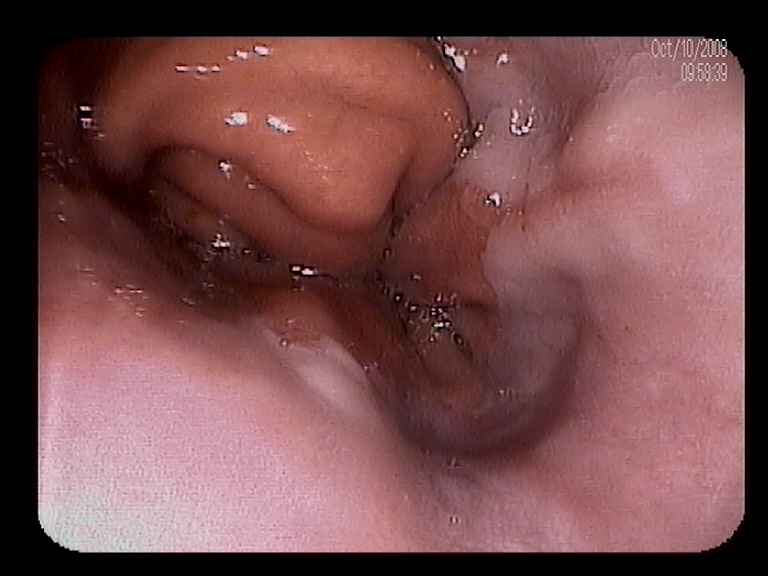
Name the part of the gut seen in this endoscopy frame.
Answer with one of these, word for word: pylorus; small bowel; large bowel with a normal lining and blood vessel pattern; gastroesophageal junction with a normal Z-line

gastroesophageal junction with a normal Z-line